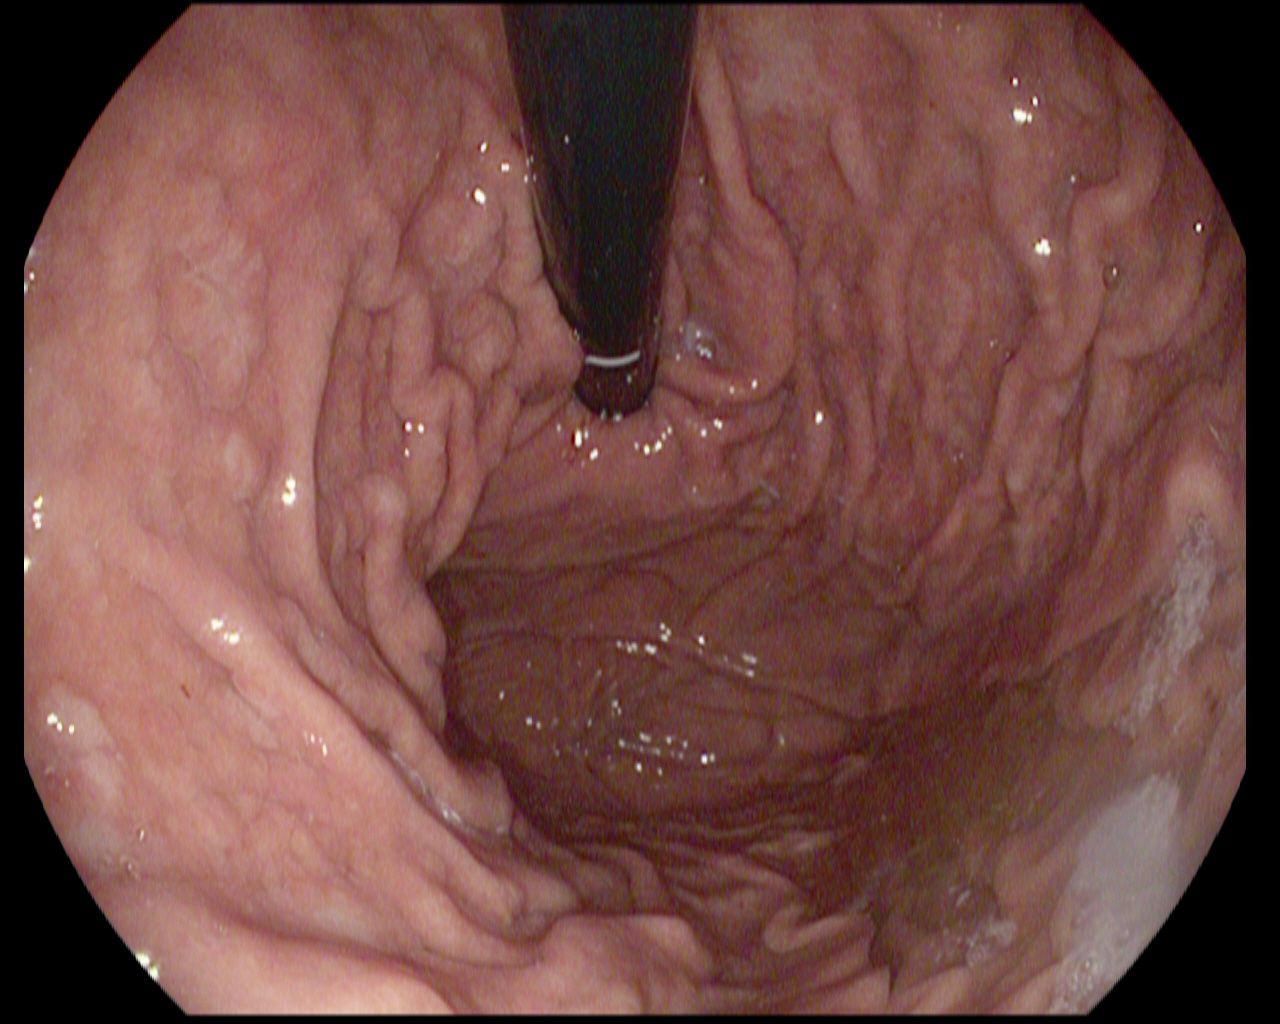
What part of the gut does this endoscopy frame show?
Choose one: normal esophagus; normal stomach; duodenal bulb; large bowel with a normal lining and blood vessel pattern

normal stomach